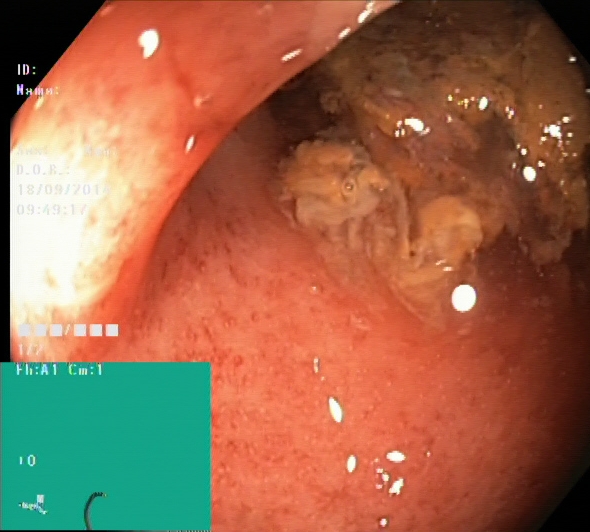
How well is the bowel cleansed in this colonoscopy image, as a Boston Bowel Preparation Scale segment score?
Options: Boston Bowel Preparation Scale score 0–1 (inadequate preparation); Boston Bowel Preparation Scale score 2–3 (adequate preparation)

Boston Bowel Preparation Scale score 0–1 (inadequate preparation)